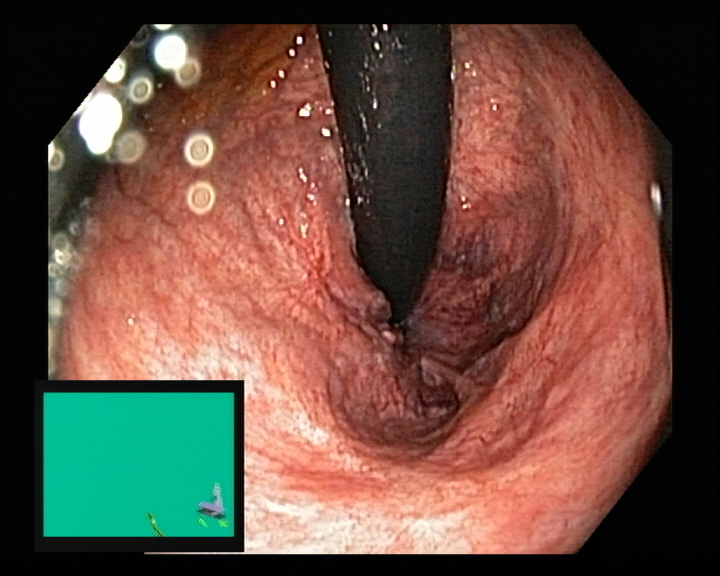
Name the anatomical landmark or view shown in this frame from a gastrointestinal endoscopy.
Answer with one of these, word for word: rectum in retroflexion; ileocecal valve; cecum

rectum in retroflexion